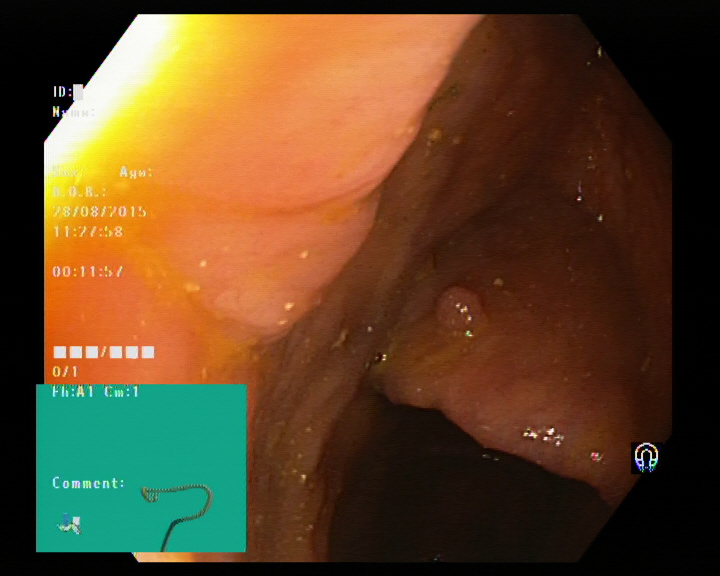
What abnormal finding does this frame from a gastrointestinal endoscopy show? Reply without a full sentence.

colon polyp